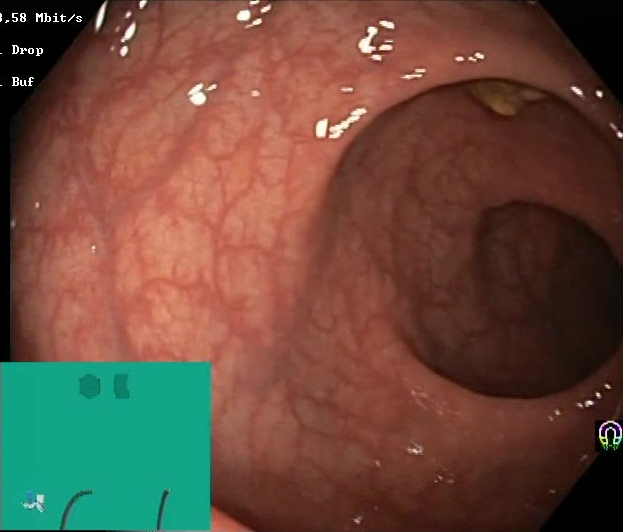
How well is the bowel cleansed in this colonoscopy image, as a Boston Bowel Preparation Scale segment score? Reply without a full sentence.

Boston Bowel Preparation Scale score 2–3 (adequate preparation)